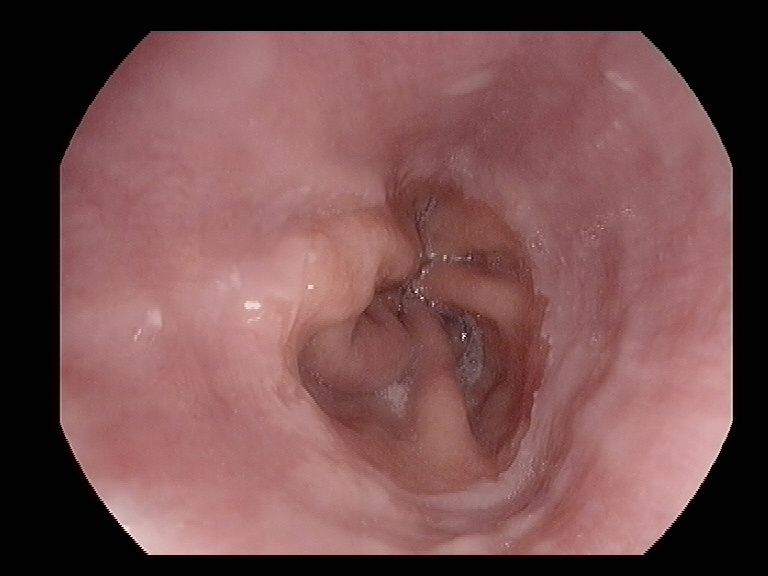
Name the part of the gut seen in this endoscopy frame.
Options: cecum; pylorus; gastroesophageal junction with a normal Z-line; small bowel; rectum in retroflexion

gastroesophageal junction with a normal Z-line